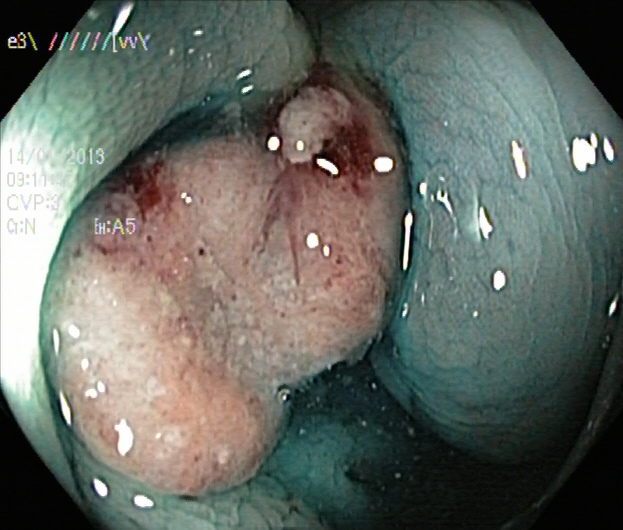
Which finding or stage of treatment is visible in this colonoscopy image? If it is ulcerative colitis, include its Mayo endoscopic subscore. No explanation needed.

dyed and lifted polyp (pre-resection)